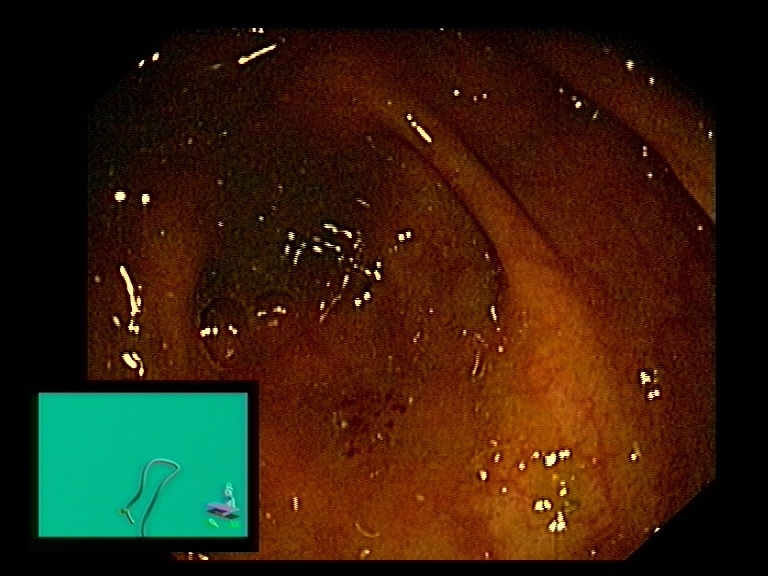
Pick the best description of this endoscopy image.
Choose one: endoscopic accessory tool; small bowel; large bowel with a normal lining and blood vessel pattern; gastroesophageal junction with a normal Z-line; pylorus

large bowel with a normal lining and blood vessel pattern